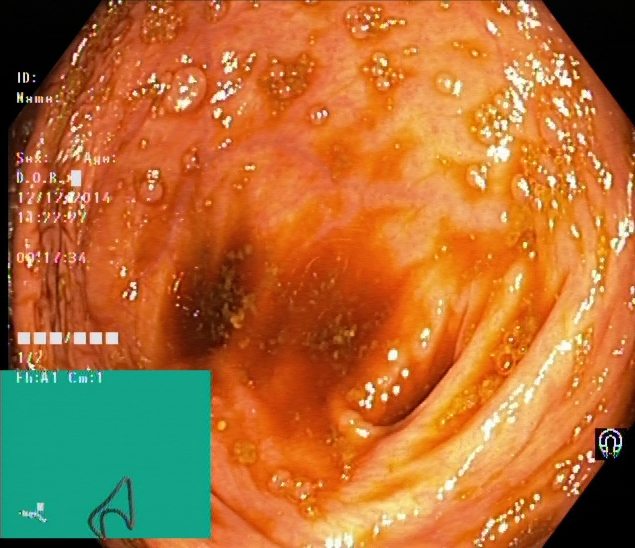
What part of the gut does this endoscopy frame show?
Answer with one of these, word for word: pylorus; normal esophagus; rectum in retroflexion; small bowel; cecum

cecum